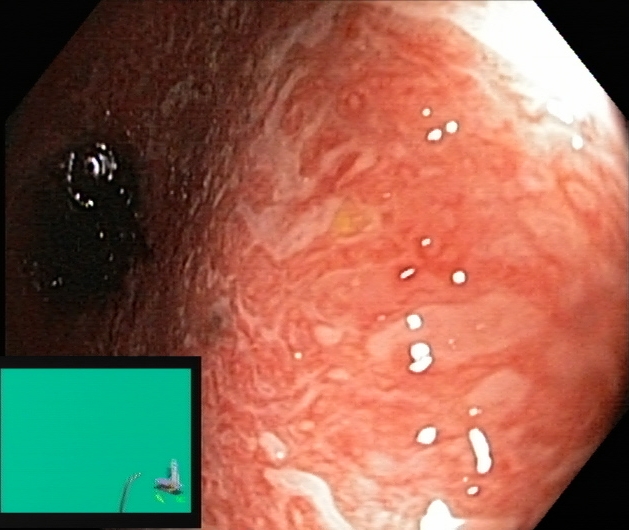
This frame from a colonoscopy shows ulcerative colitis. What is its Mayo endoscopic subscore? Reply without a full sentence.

ulcerative colitis, Mayo endoscopic subscore 2